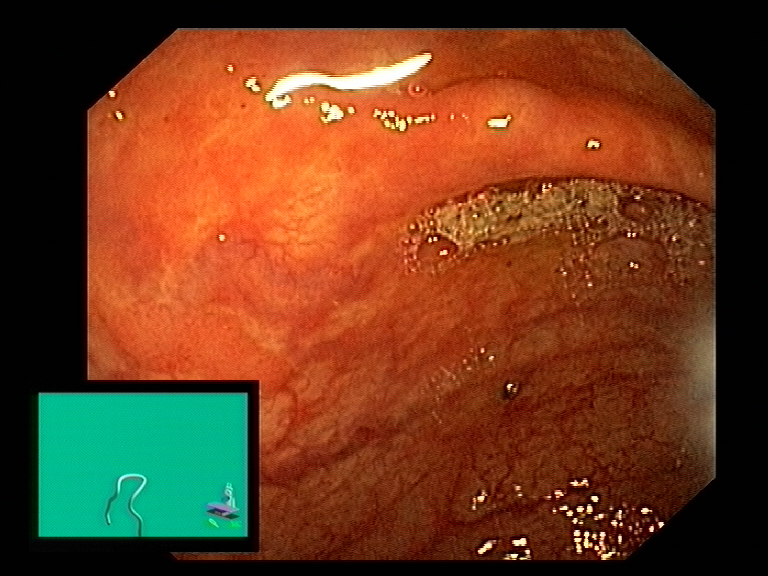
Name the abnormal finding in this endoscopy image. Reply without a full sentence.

mucosal inflammation of the large bowel